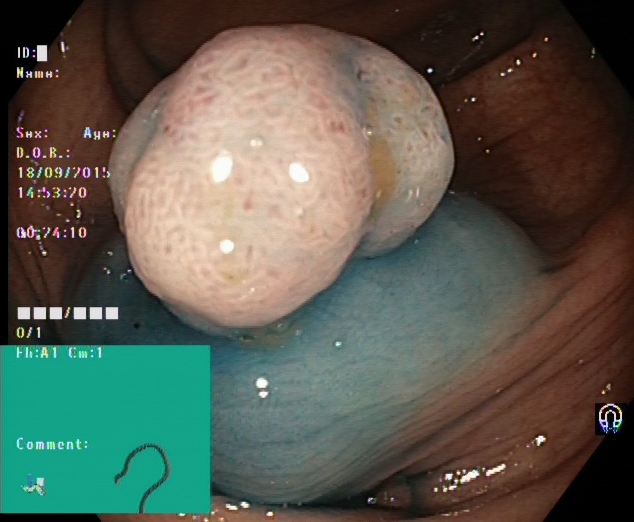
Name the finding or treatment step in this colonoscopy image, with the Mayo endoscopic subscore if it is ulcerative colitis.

dyed and lifted polyp (pre-resection)